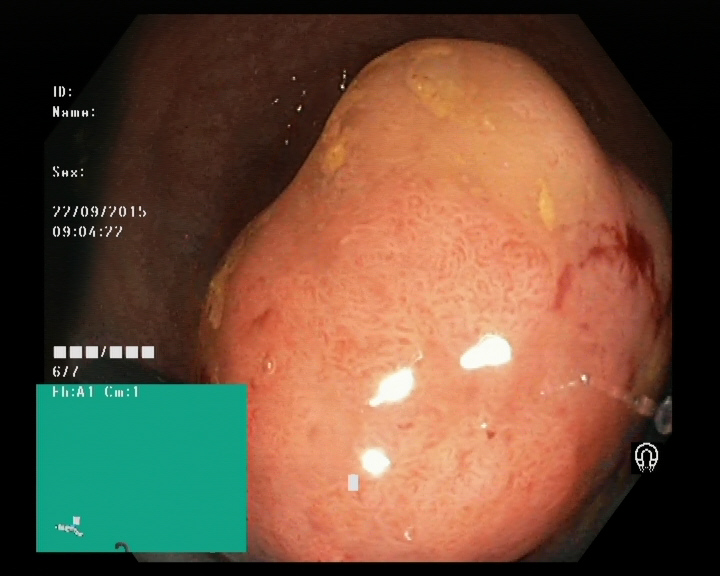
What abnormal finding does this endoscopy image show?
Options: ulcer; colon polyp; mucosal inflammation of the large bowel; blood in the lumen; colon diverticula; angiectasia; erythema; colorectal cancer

colon polyp